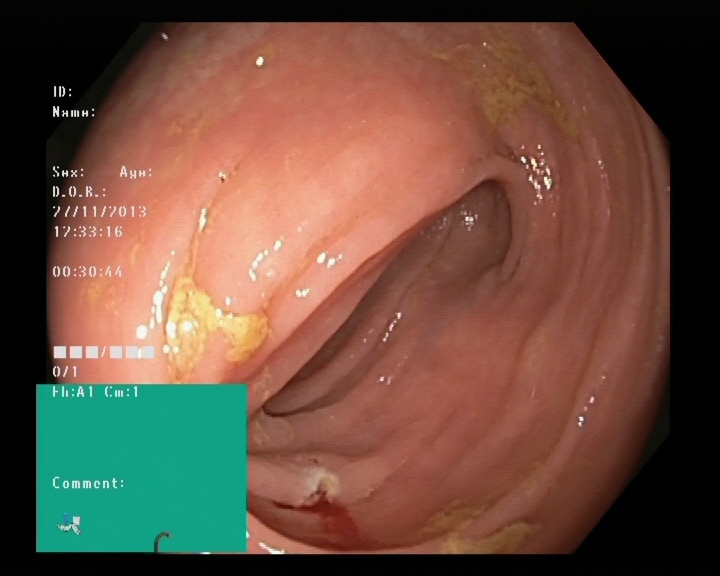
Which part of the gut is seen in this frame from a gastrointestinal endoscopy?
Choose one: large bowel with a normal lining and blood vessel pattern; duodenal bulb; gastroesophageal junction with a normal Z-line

large bowel with a normal lining and blood vessel pattern